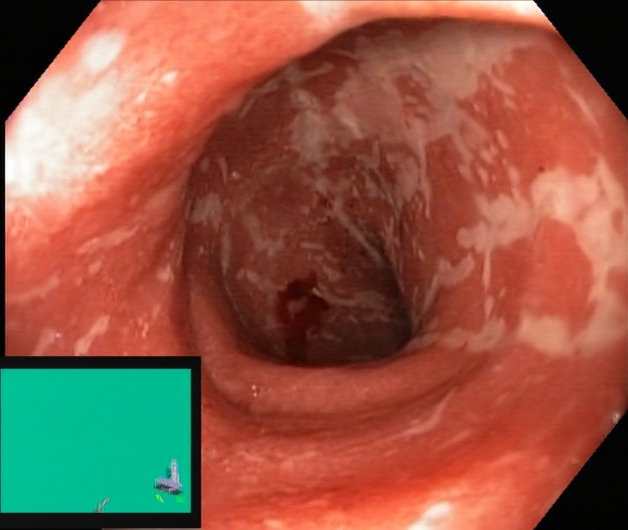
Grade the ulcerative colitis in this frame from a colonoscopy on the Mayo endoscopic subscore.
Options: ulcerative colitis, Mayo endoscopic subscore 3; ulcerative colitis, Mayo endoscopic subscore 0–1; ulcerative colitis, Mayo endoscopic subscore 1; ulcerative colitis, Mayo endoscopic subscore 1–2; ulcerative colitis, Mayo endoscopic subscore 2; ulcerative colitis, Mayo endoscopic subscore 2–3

ulcerative colitis, Mayo endoscopic subscore 2